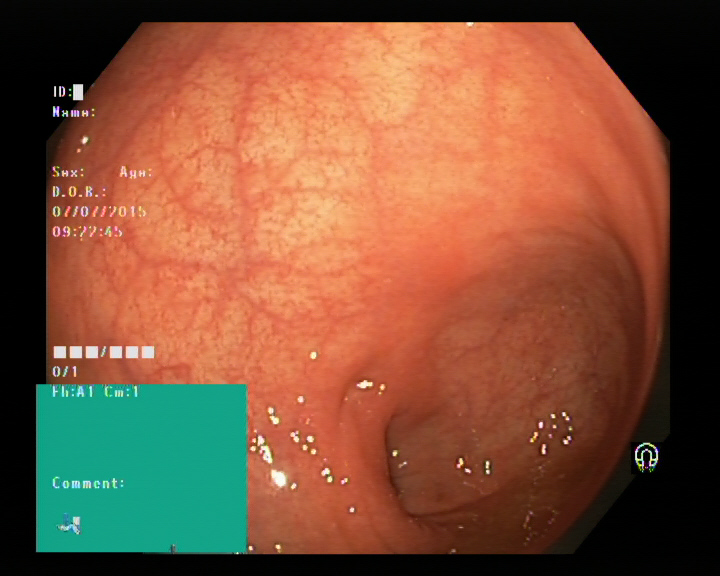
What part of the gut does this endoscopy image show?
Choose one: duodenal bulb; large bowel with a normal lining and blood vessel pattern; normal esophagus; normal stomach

large bowel with a normal lining and blood vessel pattern